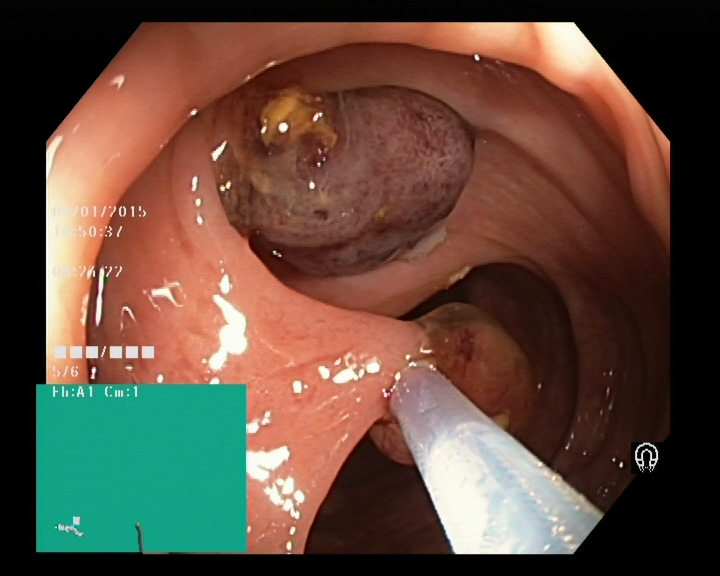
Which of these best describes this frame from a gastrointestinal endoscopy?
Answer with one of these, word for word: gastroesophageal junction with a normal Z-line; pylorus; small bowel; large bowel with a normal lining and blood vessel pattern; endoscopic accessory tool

endoscopic accessory tool